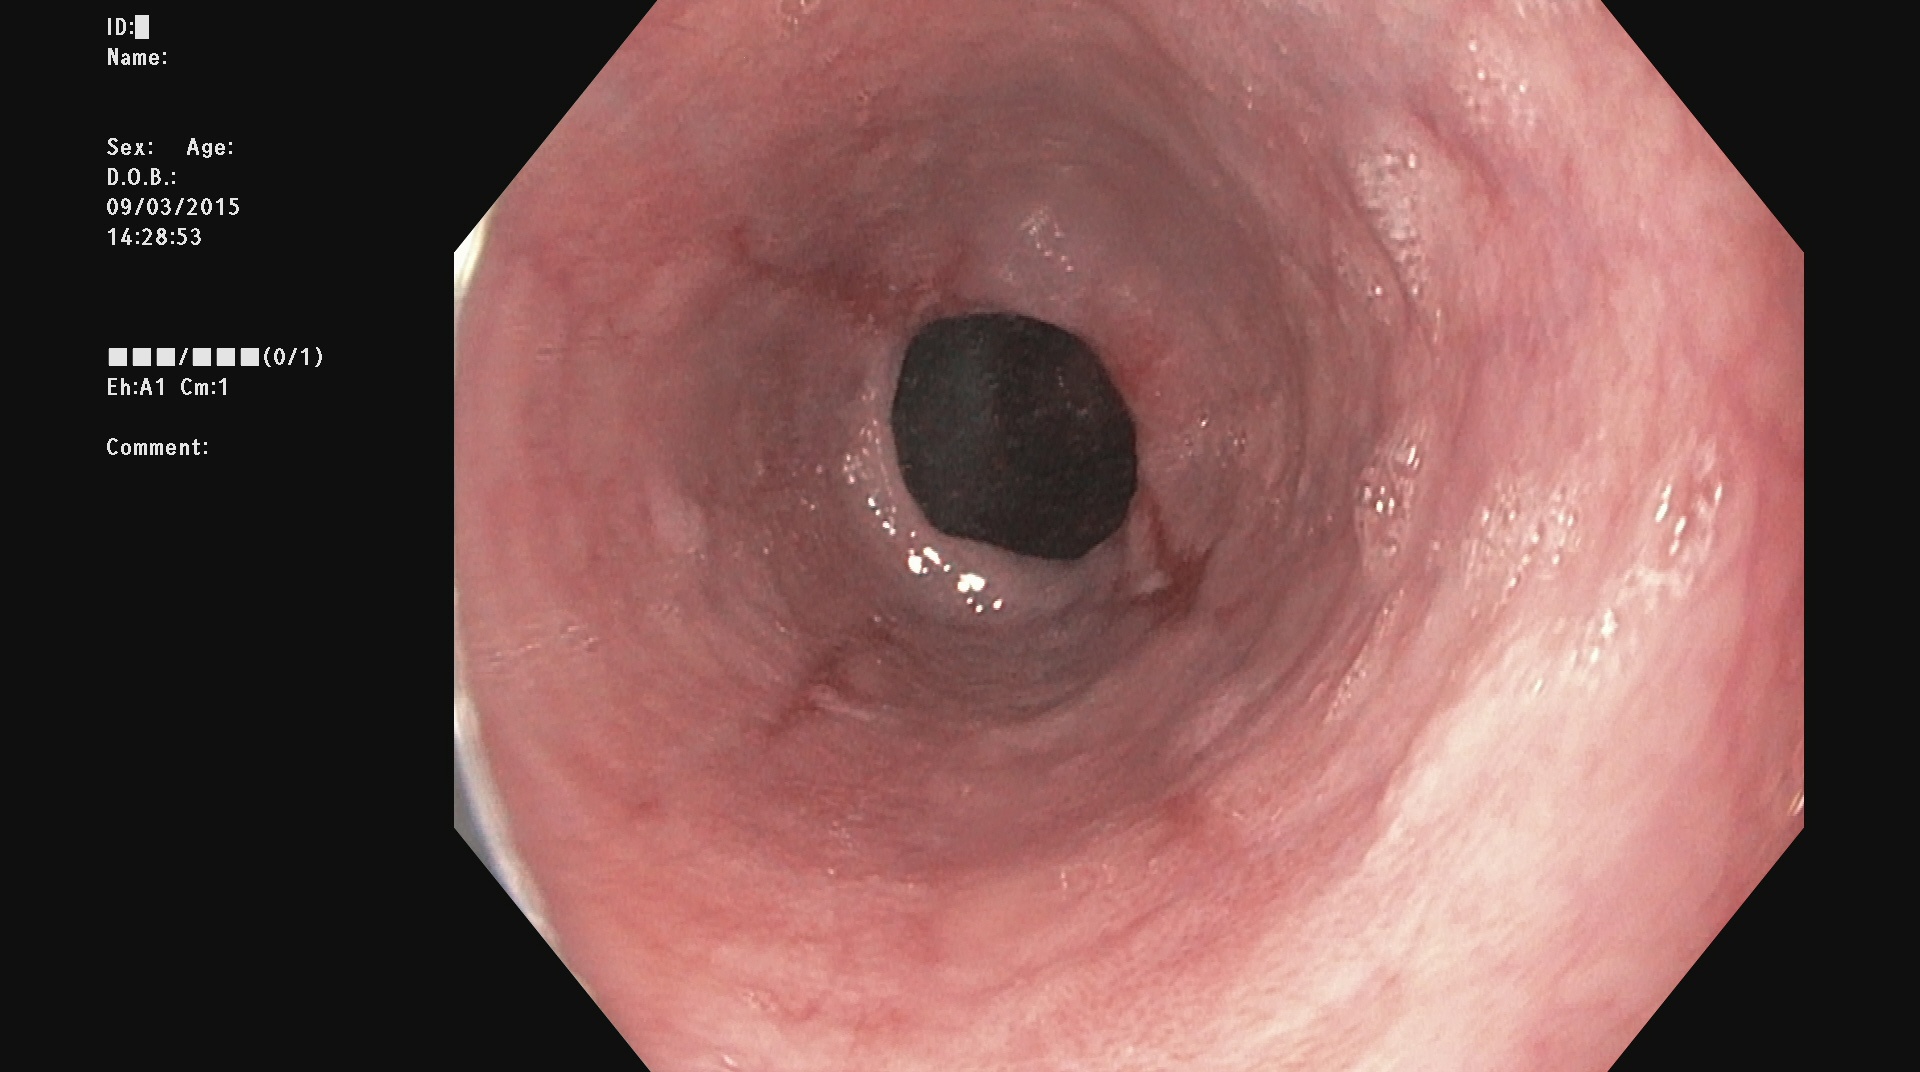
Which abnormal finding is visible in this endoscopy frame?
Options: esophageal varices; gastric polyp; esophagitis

esophagitis